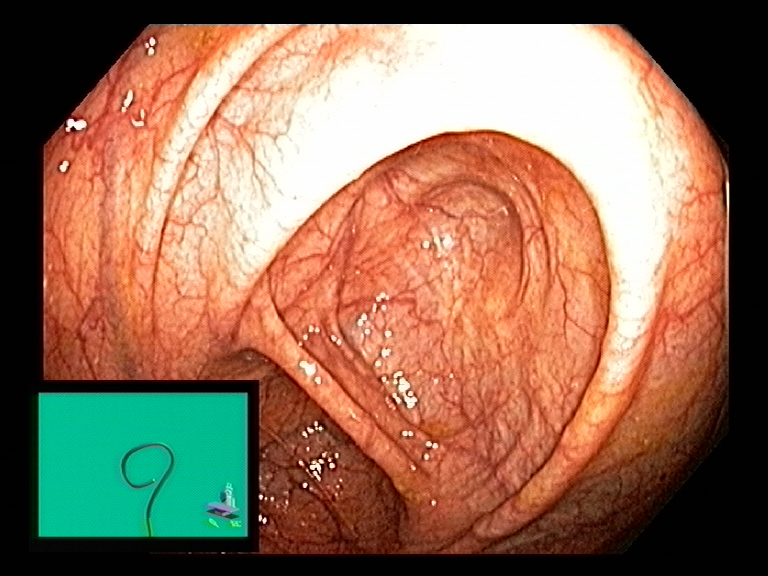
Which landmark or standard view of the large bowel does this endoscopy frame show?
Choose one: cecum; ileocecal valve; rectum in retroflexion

cecum